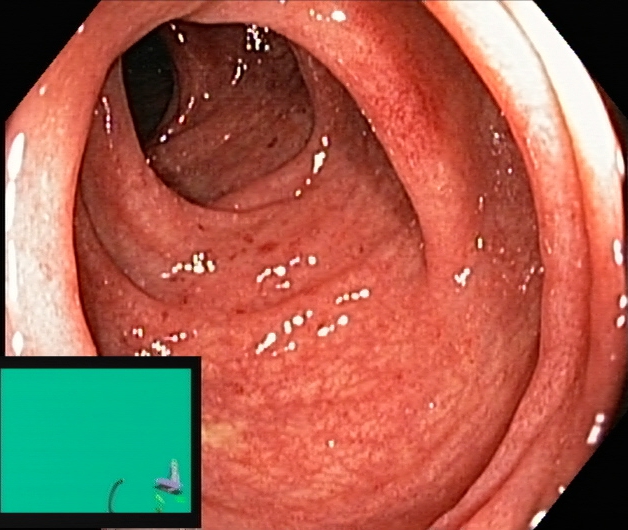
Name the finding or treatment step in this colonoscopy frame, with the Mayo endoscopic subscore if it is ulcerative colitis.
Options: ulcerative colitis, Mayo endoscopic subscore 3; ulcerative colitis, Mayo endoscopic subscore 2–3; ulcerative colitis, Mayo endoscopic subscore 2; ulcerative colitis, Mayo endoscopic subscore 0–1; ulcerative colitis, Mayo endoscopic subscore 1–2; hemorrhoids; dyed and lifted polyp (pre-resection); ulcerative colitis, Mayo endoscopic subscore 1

ulcerative colitis, Mayo endoscopic subscore 1